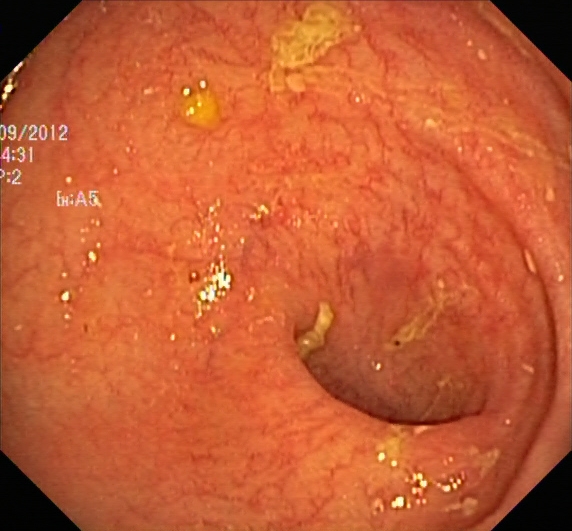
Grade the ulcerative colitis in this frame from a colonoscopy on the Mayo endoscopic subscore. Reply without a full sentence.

ulcerative colitis, Mayo endoscopic subscore 0–1